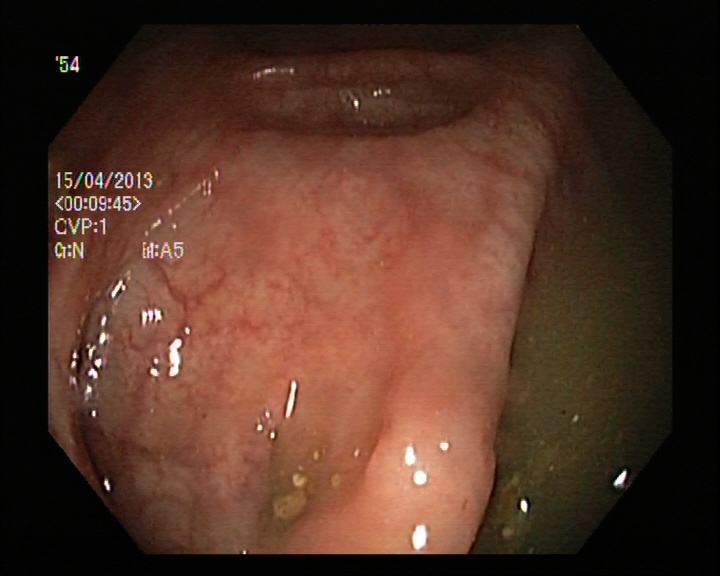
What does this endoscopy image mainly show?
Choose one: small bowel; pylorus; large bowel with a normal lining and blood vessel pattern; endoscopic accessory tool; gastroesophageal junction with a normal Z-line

large bowel with a normal lining and blood vessel pattern